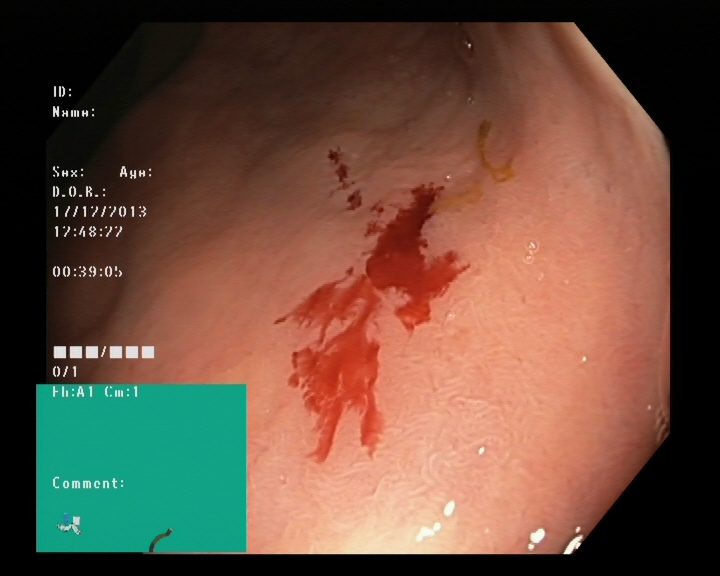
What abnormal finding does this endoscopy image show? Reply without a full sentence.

blood in the lumen